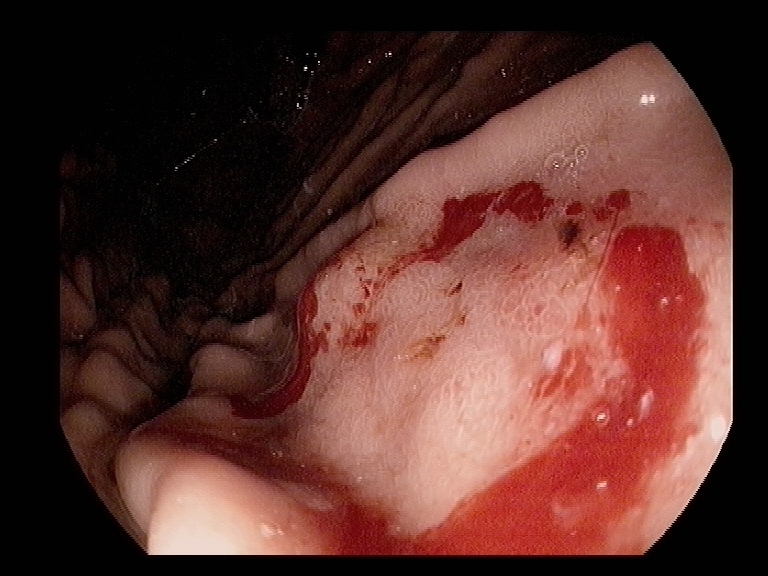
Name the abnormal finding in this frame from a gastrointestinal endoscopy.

blood in the lumen